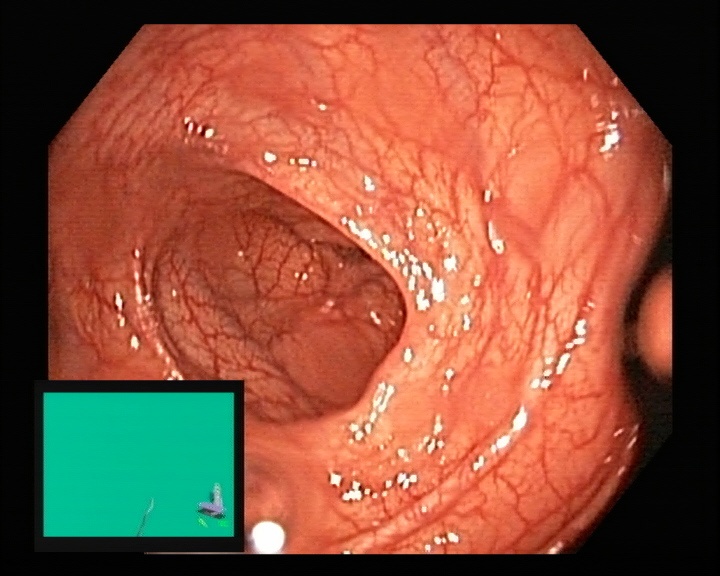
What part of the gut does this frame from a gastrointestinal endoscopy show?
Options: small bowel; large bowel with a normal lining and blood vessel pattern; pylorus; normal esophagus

large bowel with a normal lining and blood vessel pattern